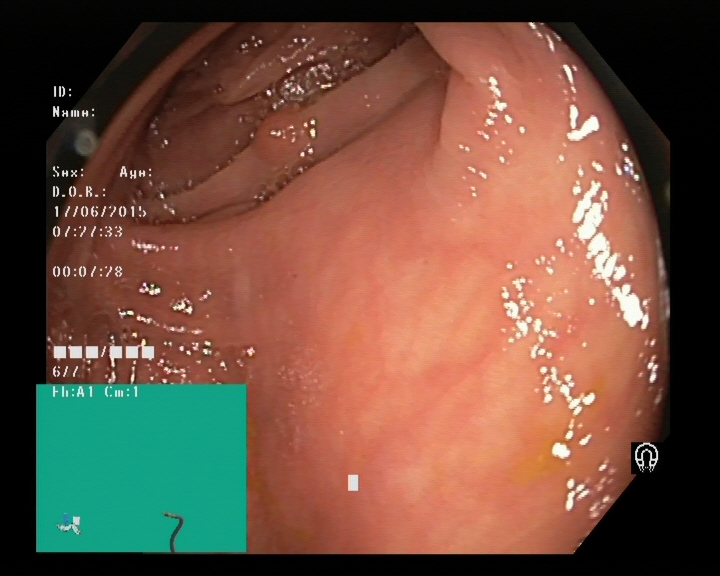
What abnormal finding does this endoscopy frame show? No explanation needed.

colon polyp